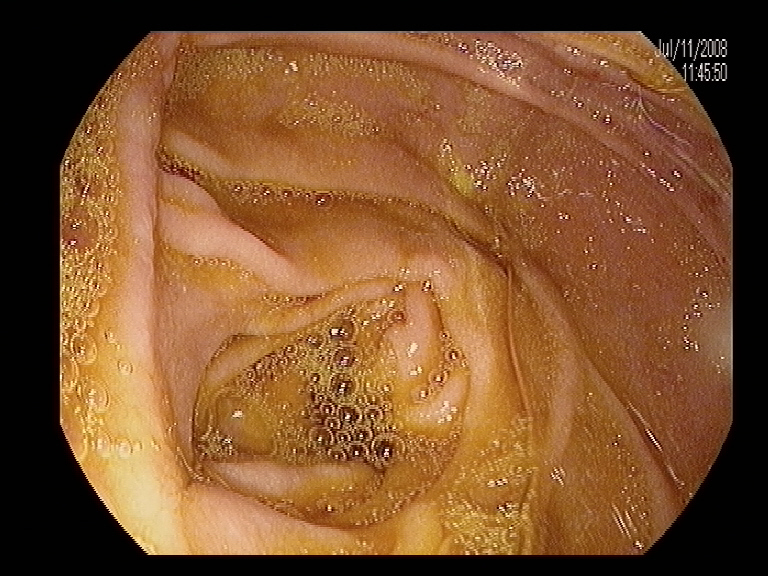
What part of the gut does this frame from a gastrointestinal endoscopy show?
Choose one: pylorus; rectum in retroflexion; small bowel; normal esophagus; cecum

small bowel